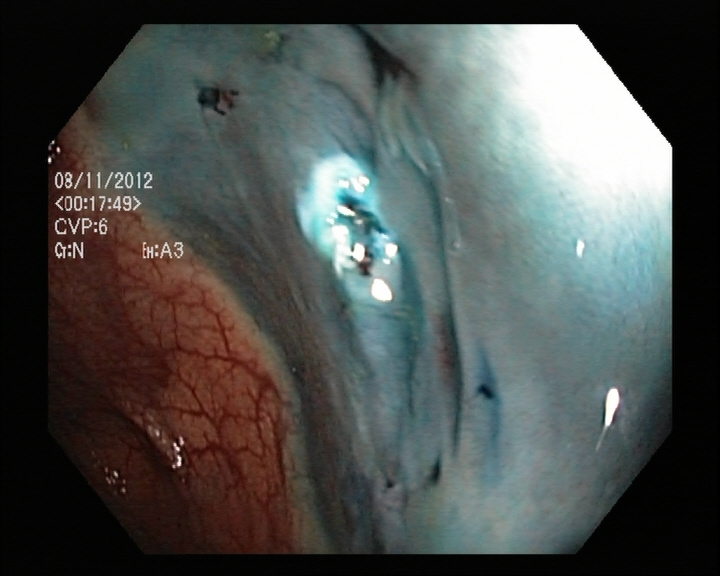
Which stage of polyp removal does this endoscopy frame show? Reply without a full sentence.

dyed resection margin (post-polypectomy)